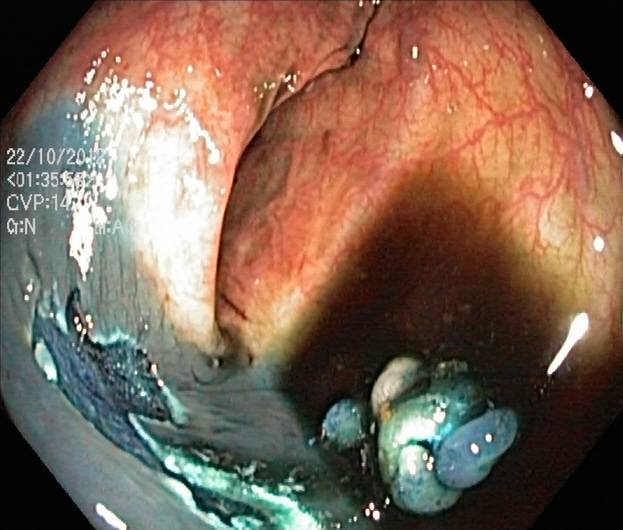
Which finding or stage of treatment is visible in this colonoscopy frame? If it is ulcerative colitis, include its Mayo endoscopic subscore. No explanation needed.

dyed and lifted polyp (pre-resection)